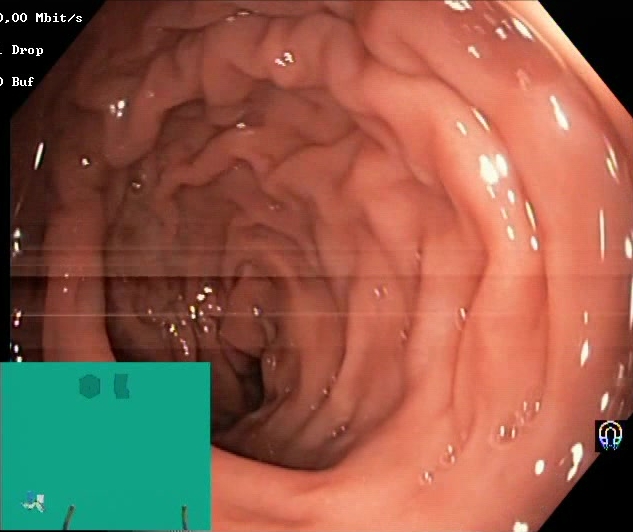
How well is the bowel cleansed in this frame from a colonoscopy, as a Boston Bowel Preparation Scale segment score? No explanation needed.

Boston Bowel Preparation Scale score 2–3 (adequate preparation)